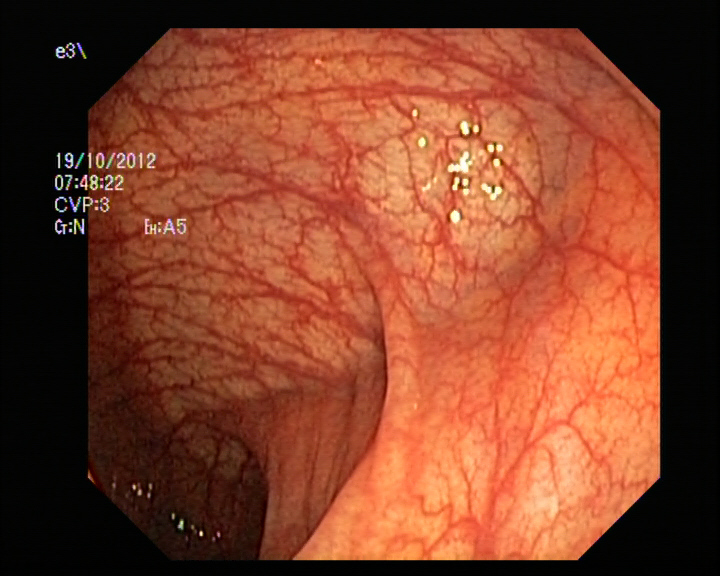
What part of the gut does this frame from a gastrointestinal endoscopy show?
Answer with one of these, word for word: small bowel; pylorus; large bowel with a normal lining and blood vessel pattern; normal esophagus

large bowel with a normal lining and blood vessel pattern